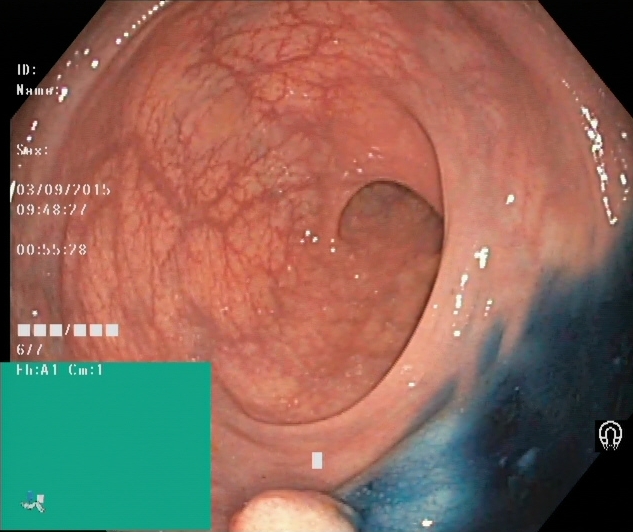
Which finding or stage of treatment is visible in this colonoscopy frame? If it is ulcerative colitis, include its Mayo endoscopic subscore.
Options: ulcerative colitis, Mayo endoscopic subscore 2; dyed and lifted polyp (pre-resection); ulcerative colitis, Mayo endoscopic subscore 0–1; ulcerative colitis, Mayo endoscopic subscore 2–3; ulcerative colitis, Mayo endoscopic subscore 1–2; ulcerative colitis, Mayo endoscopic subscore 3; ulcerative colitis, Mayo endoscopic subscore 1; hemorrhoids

dyed and lifted polyp (pre-resection)